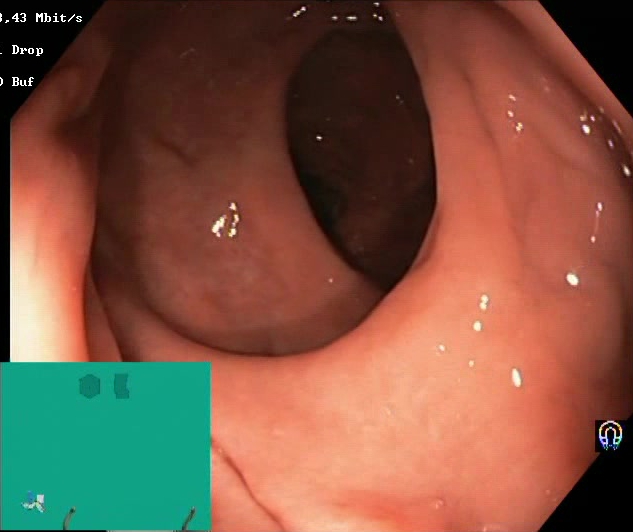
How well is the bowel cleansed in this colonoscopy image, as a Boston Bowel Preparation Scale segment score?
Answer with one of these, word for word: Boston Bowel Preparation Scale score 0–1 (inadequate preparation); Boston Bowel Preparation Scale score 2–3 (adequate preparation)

Boston Bowel Preparation Scale score 2–3 (adequate preparation)